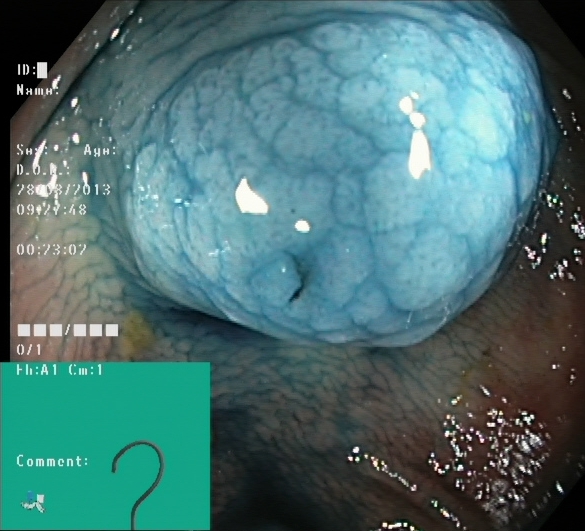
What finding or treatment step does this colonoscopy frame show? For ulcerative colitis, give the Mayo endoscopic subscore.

dyed and lifted polyp (pre-resection)